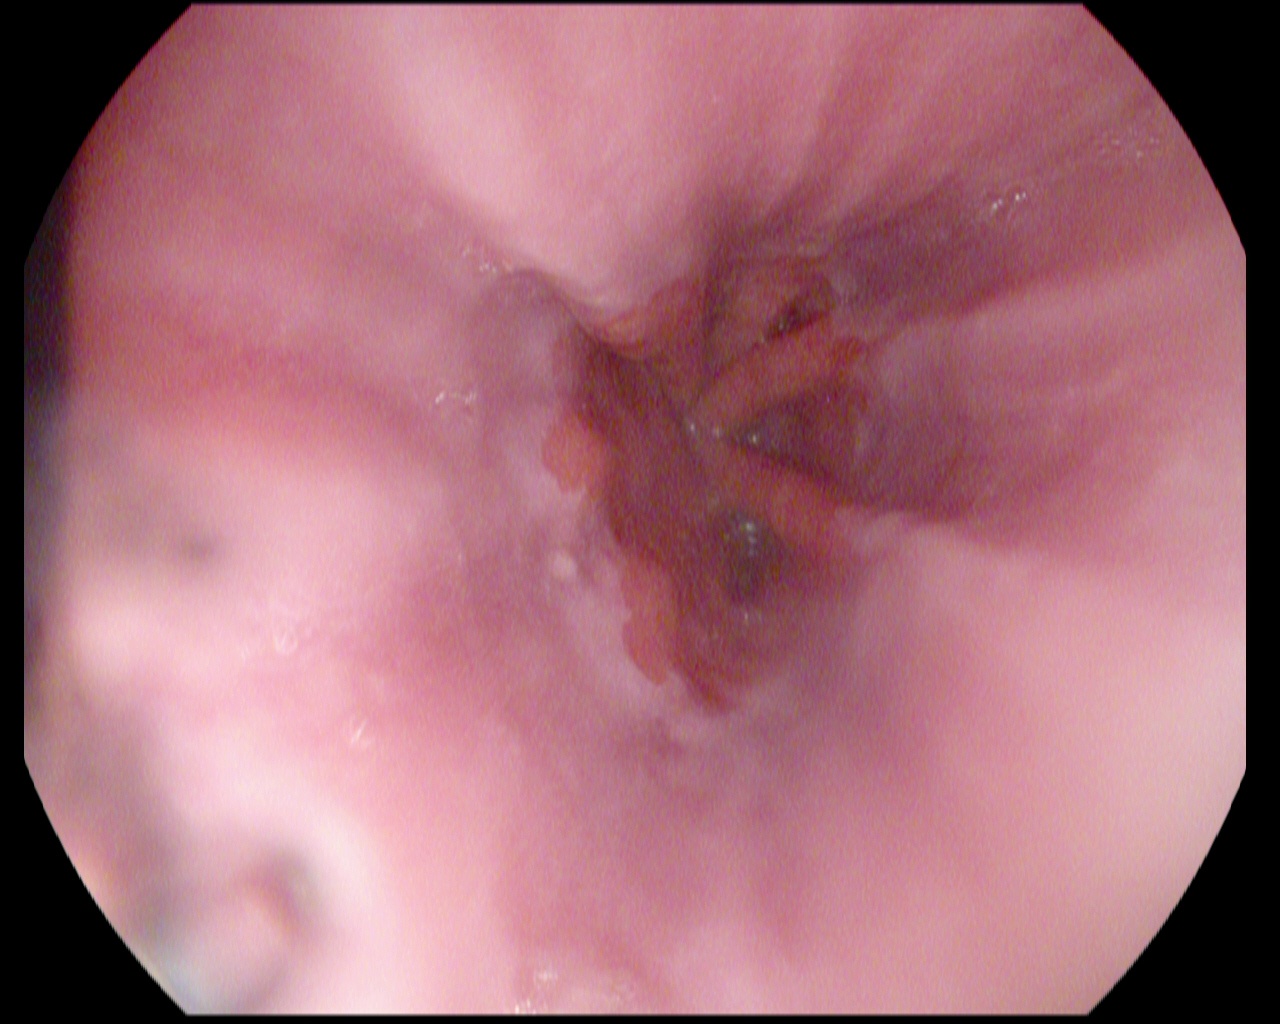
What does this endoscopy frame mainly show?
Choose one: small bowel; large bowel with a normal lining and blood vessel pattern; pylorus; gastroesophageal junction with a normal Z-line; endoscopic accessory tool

gastroesophageal junction with a normal Z-line